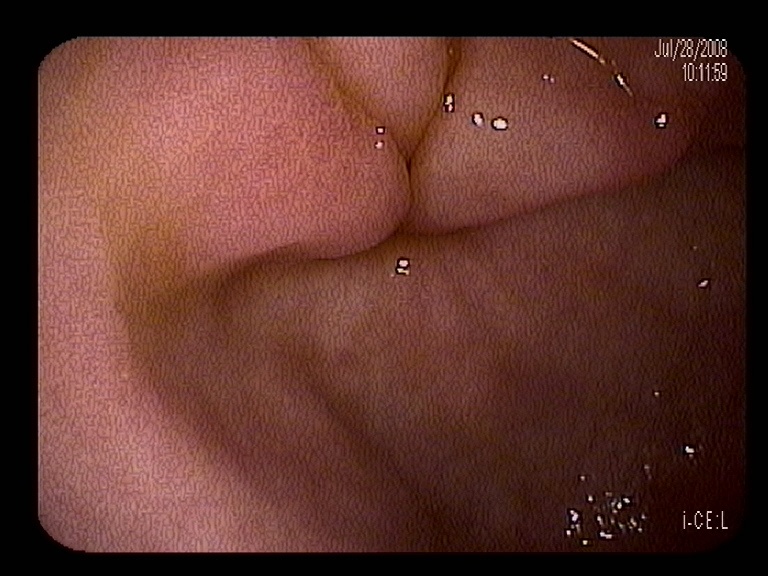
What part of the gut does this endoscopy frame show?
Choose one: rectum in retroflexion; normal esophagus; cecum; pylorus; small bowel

pylorus